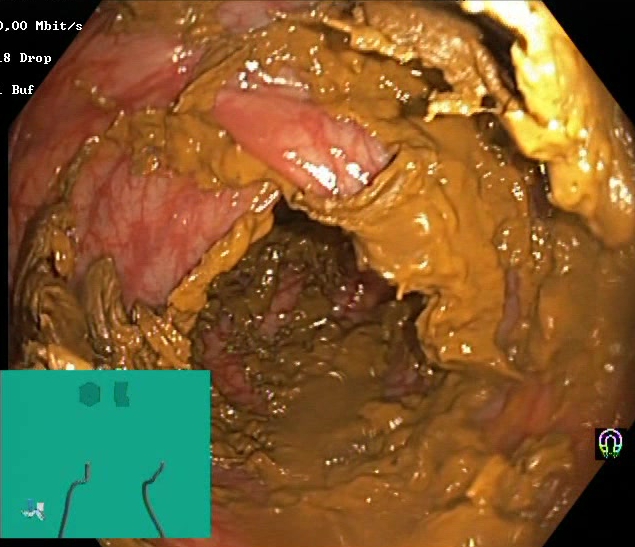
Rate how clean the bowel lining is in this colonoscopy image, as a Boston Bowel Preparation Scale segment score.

Boston Bowel Preparation Scale score 0–1 (inadequate preparation)